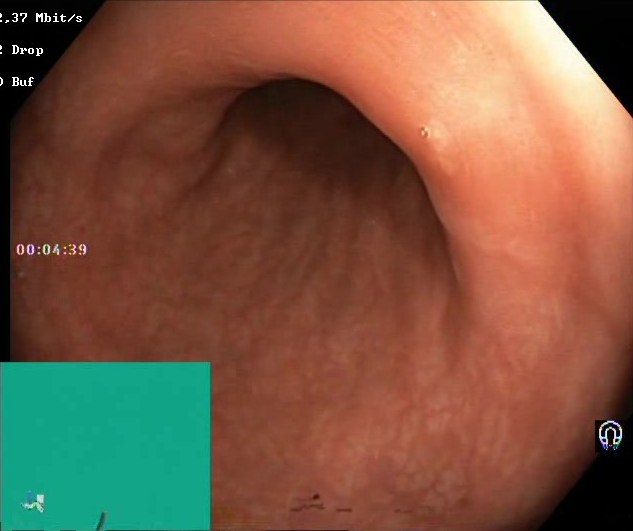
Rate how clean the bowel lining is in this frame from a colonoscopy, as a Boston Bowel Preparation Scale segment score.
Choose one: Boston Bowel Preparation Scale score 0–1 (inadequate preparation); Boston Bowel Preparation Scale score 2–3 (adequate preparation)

Boston Bowel Preparation Scale score 2–3 (adequate preparation)